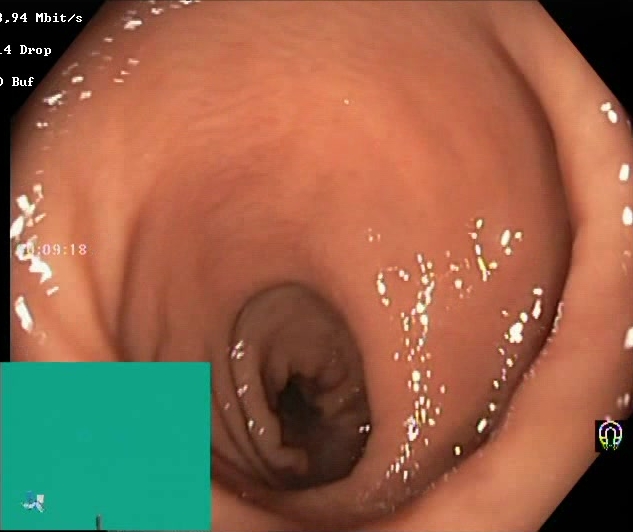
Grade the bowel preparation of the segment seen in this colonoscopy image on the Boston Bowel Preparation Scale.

Boston Bowel Preparation Scale score 2–3 (adequate preparation)